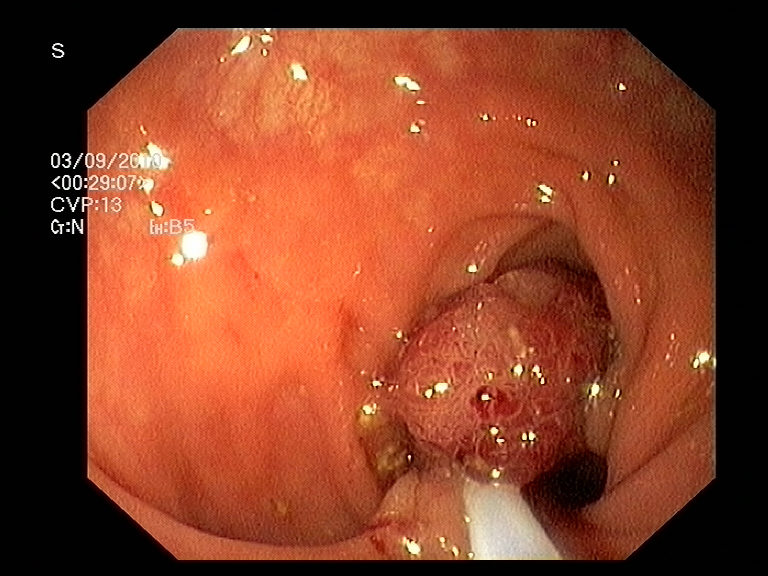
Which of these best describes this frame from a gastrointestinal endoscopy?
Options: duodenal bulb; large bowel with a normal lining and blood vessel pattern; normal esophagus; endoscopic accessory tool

endoscopic accessory tool